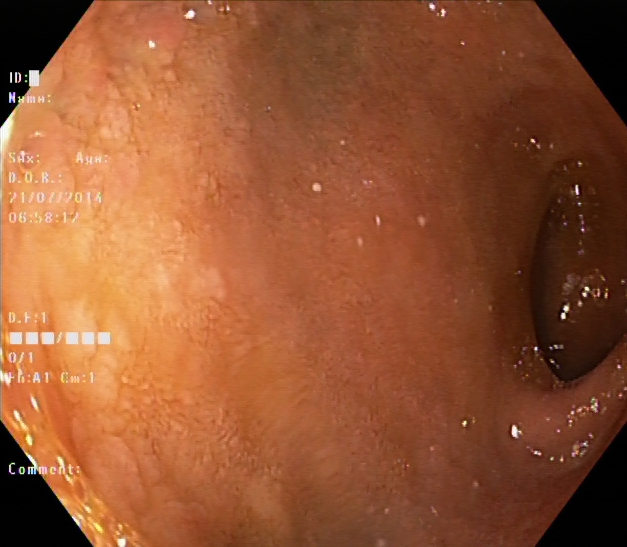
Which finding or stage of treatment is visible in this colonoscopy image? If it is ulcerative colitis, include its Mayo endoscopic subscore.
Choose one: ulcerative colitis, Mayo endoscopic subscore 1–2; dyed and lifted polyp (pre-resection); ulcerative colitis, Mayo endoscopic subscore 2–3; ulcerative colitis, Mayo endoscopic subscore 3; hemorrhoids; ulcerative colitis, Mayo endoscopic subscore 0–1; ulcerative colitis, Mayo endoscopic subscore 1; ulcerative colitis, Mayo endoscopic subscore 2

ulcerative colitis, Mayo endoscopic subscore 1